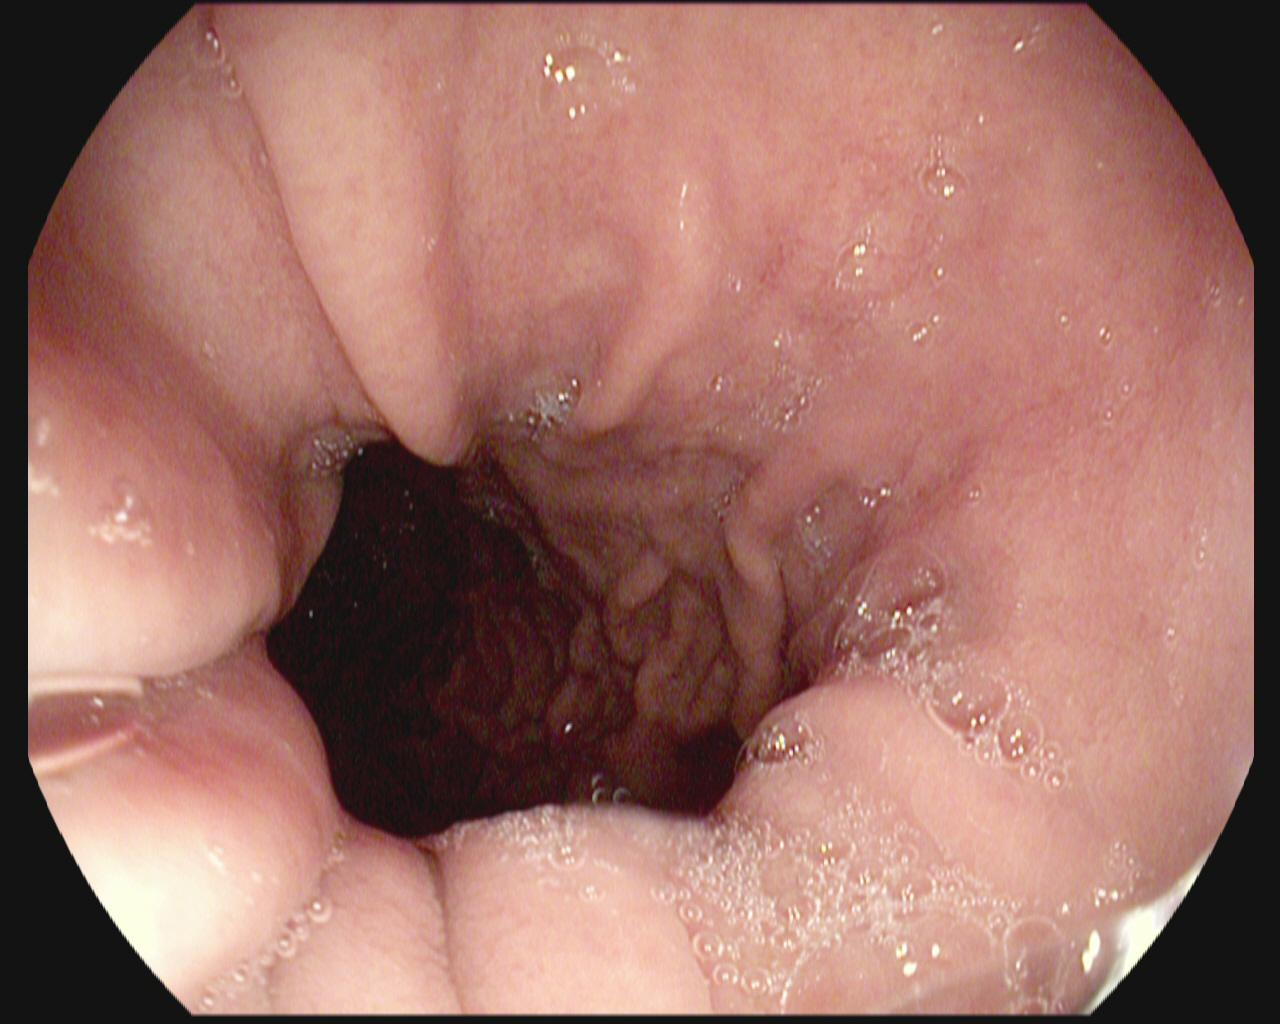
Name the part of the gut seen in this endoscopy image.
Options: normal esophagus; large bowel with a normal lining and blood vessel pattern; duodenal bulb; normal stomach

normal stomach